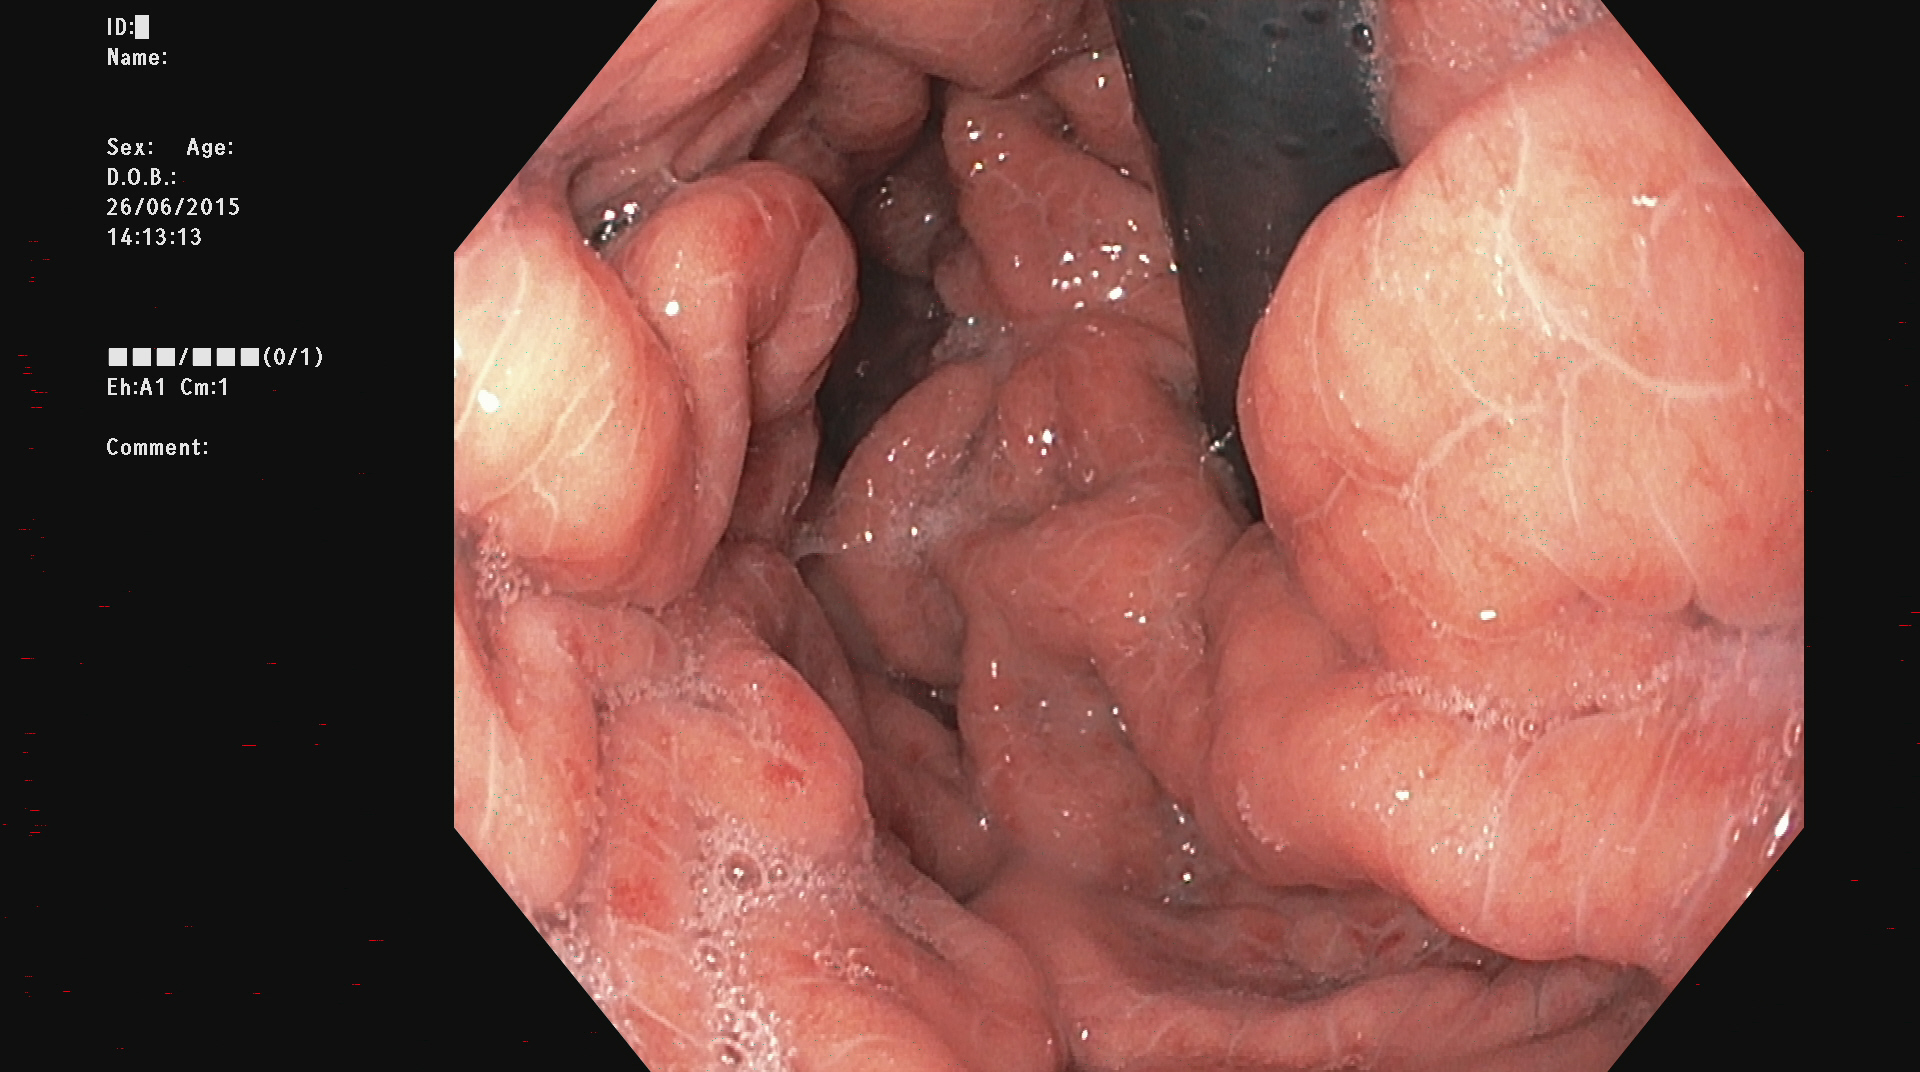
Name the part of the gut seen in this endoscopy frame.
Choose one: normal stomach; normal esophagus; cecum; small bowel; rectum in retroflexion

normal stomach